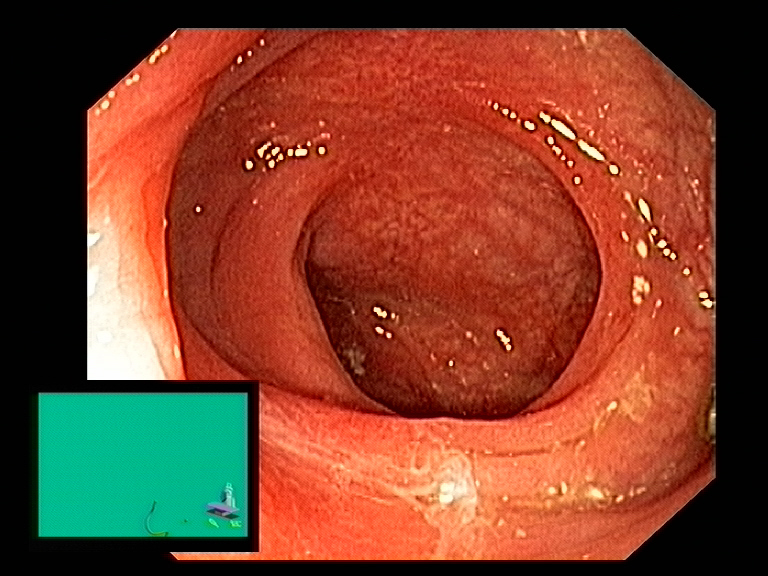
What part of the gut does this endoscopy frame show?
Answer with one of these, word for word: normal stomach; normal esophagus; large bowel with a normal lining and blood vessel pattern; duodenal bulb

large bowel with a normal lining and blood vessel pattern